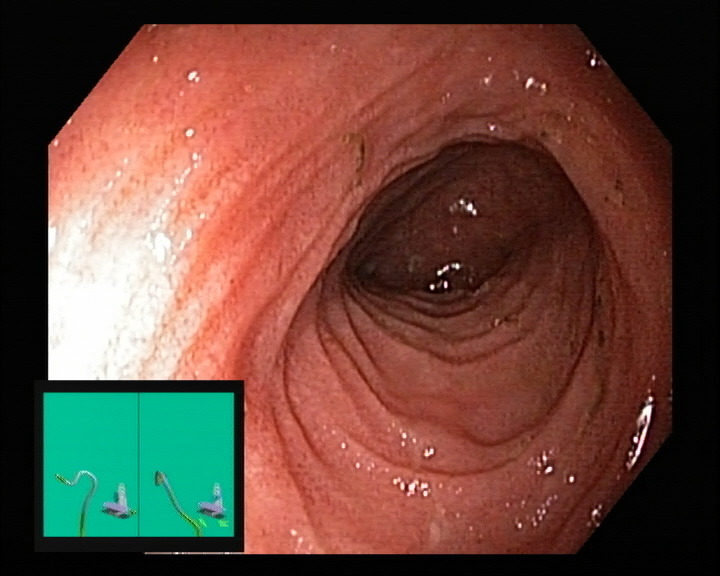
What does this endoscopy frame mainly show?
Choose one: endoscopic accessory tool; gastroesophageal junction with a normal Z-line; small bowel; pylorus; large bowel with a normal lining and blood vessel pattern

large bowel with a normal lining and blood vessel pattern